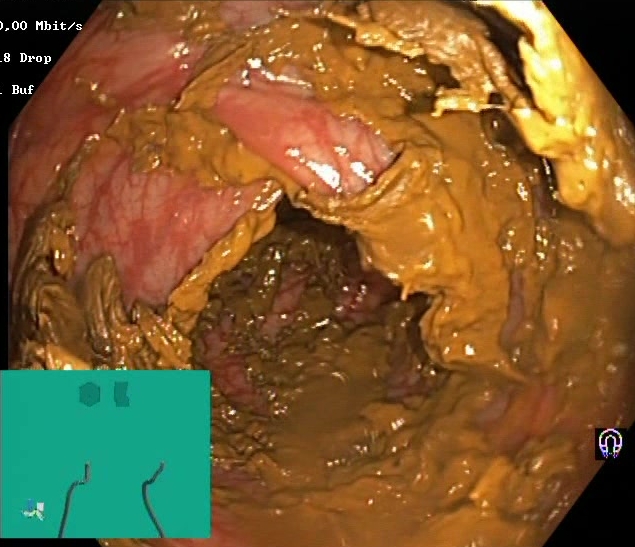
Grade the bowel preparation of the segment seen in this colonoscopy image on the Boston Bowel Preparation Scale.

Boston Bowel Preparation Scale score 0–1 (inadequate preparation)